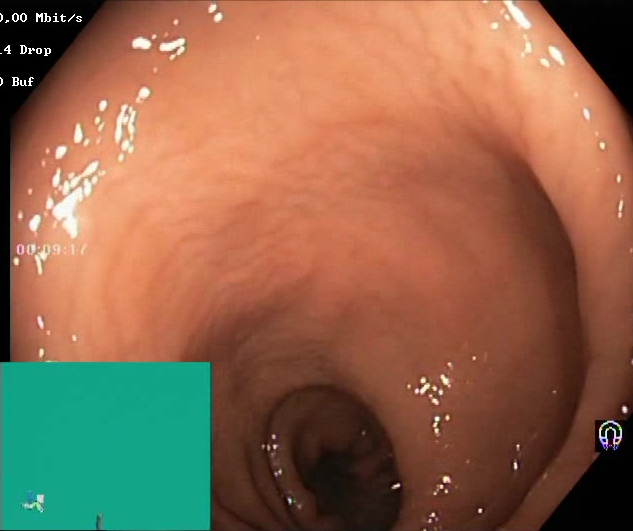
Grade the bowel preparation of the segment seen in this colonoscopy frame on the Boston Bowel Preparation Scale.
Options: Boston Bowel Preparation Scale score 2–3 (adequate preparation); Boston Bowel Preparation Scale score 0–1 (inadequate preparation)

Boston Bowel Preparation Scale score 2–3 (adequate preparation)